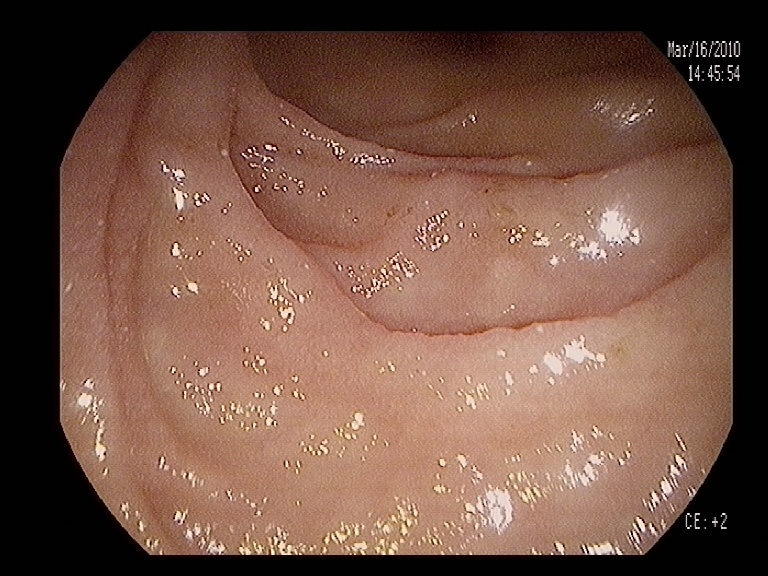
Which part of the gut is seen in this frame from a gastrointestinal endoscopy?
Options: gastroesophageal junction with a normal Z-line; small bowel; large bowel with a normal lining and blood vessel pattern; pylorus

small bowel